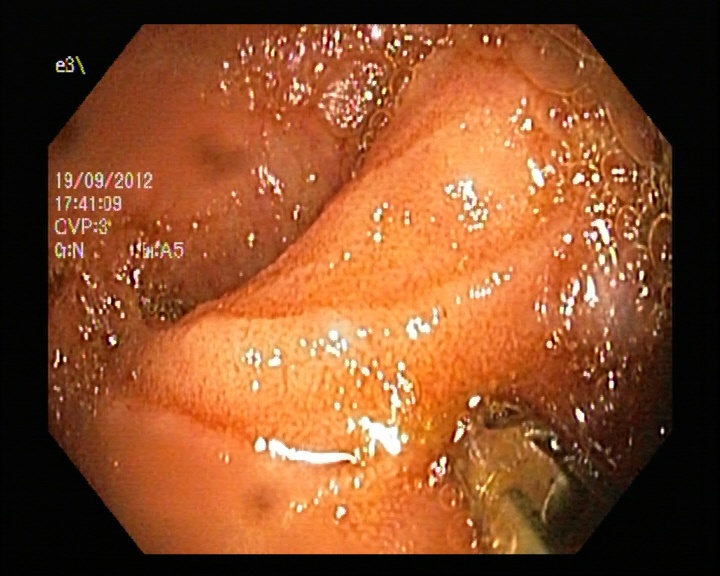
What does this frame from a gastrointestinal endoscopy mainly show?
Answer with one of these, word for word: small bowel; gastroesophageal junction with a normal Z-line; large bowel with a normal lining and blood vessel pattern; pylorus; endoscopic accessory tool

endoscopic accessory tool